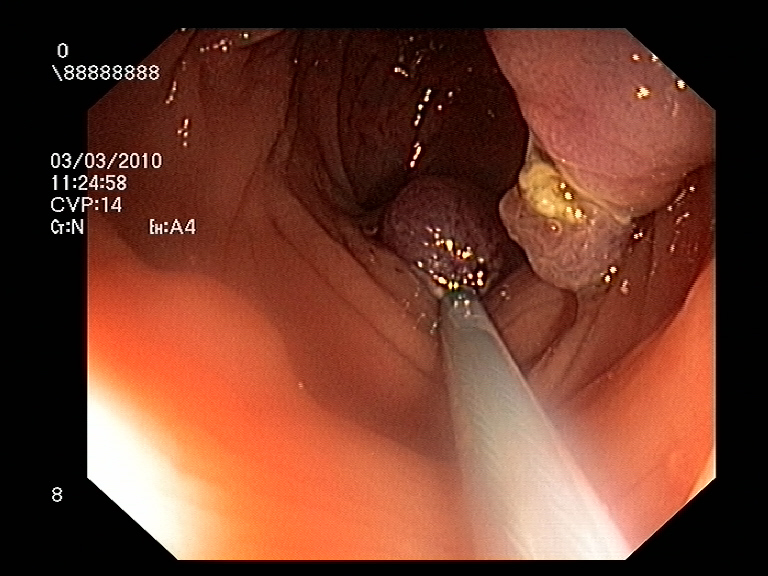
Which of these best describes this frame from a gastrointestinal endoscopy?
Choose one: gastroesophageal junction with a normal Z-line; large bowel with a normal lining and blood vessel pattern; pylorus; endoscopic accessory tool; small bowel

endoscopic accessory tool